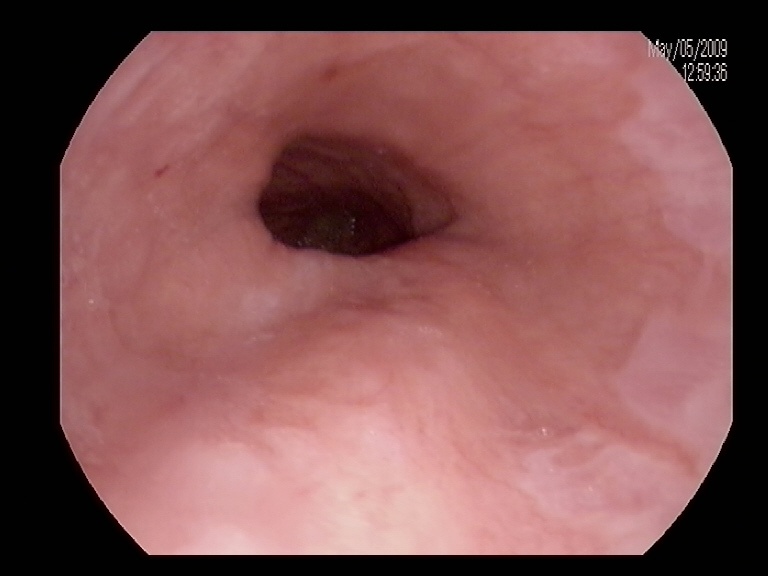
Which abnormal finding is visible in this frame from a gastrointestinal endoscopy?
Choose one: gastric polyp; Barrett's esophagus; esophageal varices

Barrett's esophagus